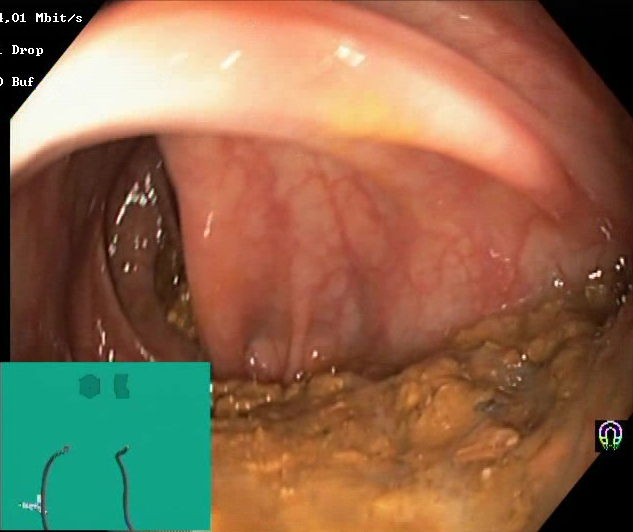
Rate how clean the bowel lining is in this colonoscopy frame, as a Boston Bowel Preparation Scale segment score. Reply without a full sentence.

Boston Bowel Preparation Scale score 0–1 (inadequate preparation)